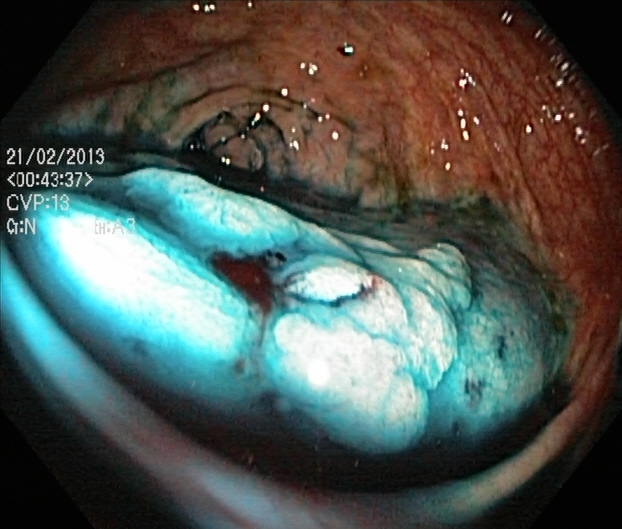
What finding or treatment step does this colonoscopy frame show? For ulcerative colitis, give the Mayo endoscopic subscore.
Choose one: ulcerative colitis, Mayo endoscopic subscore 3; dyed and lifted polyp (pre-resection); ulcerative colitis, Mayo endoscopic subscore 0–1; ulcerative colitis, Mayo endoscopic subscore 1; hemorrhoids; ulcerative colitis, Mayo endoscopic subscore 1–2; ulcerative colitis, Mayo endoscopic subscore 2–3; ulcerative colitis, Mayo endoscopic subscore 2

dyed and lifted polyp (pre-resection)